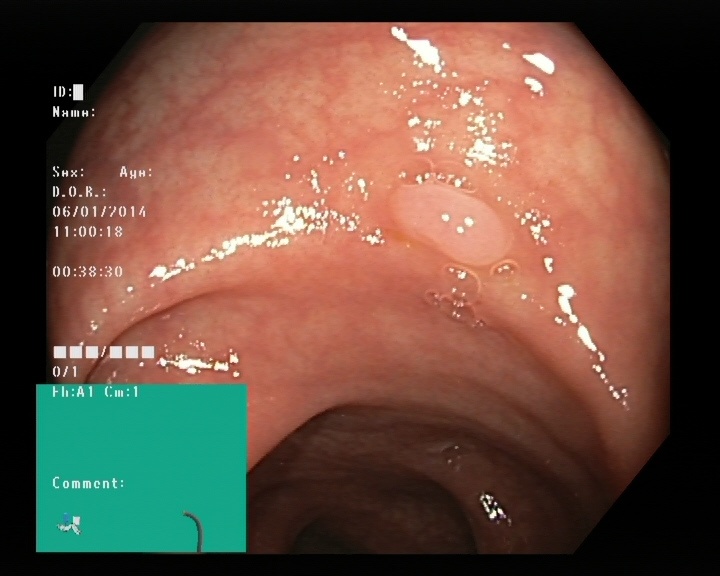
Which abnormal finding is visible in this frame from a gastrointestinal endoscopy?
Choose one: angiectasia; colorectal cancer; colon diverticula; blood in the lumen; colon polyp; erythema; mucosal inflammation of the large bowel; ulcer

colon polyp